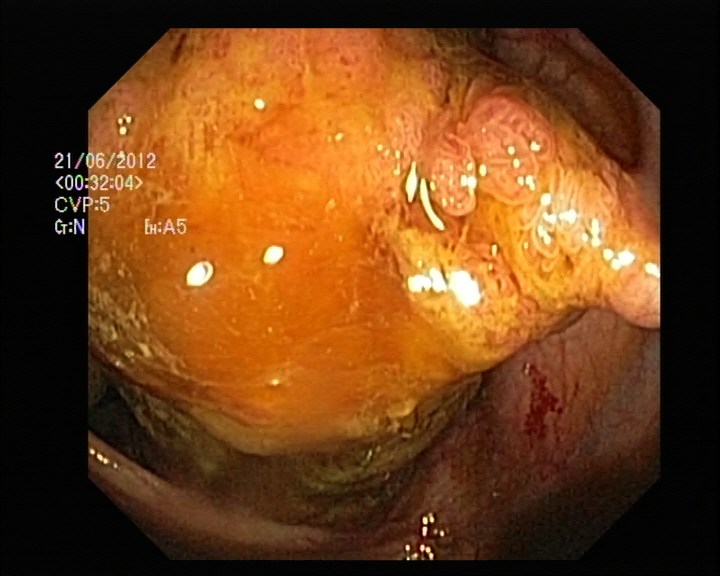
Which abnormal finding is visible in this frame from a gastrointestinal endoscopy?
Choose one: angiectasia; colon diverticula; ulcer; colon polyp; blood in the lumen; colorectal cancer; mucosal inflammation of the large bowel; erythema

colorectal cancer